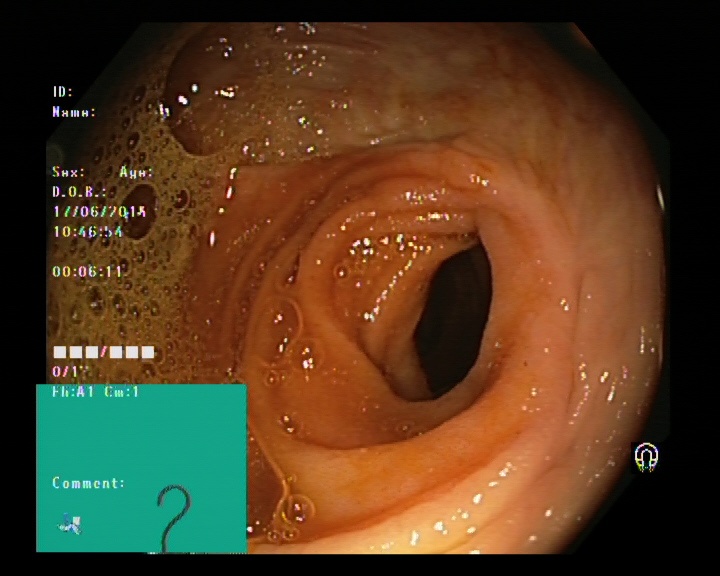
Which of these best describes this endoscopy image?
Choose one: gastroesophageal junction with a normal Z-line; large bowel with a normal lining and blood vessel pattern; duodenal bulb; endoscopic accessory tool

large bowel with a normal lining and blood vessel pattern